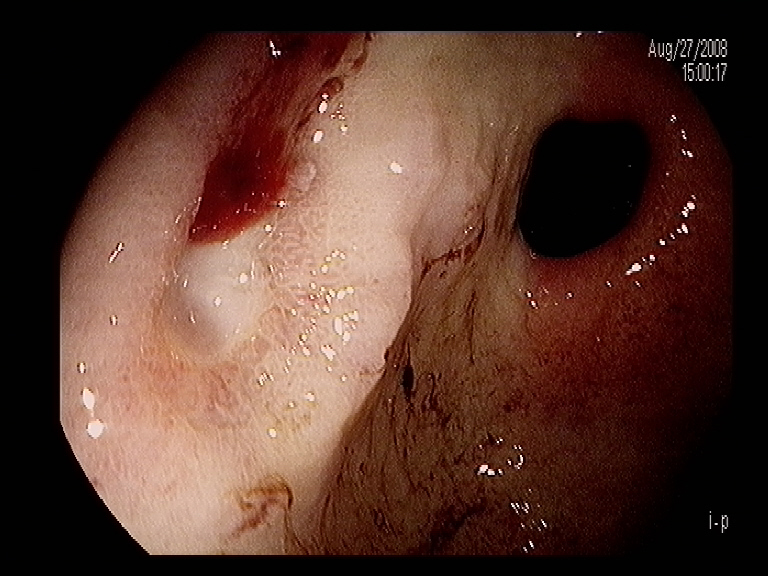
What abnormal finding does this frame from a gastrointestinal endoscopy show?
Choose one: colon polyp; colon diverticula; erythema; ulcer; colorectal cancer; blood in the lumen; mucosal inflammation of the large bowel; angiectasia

blood in the lumen